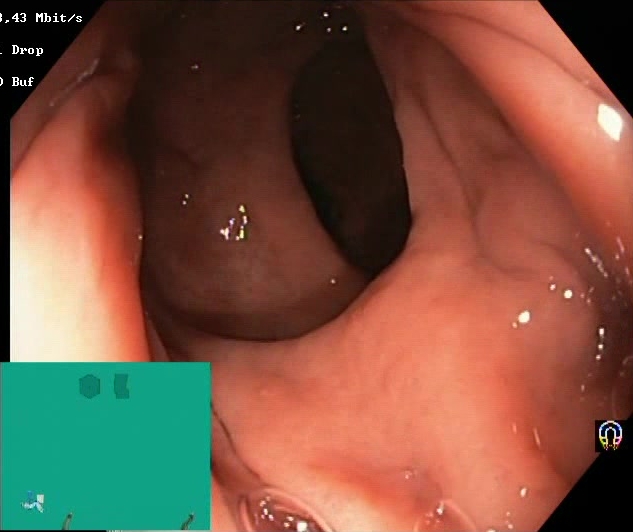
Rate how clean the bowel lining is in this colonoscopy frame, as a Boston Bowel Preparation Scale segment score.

Boston Bowel Preparation Scale score 2–3 (adequate preparation)